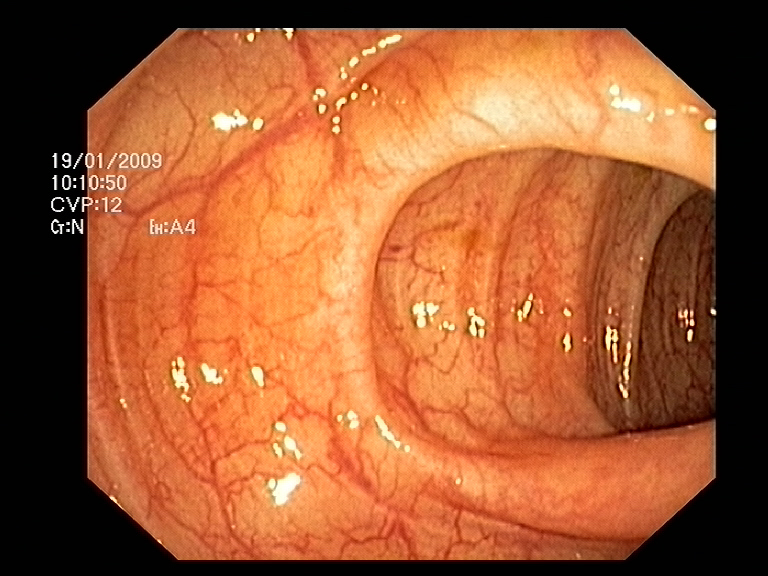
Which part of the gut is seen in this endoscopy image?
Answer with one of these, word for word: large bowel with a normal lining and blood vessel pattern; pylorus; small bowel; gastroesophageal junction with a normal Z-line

large bowel with a normal lining and blood vessel pattern